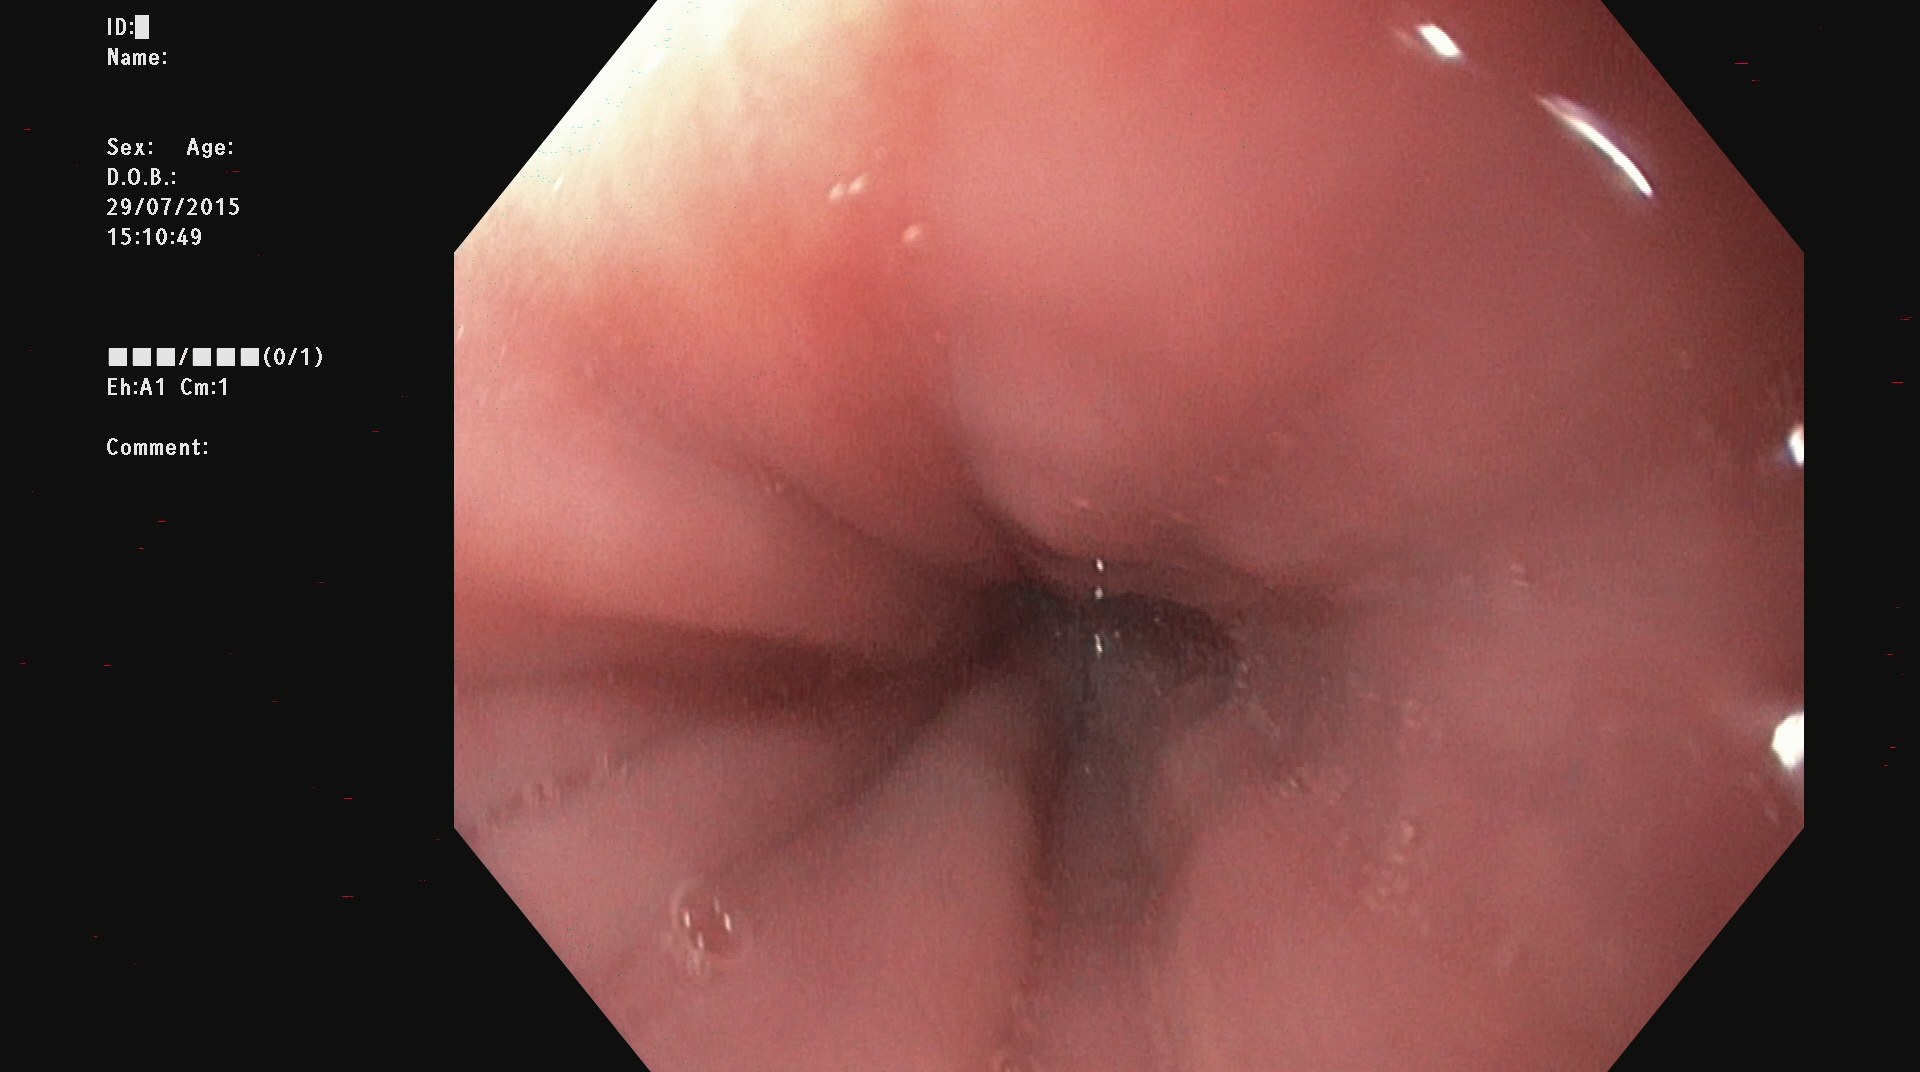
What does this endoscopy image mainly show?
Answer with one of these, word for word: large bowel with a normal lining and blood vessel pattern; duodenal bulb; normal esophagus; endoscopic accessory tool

normal esophagus